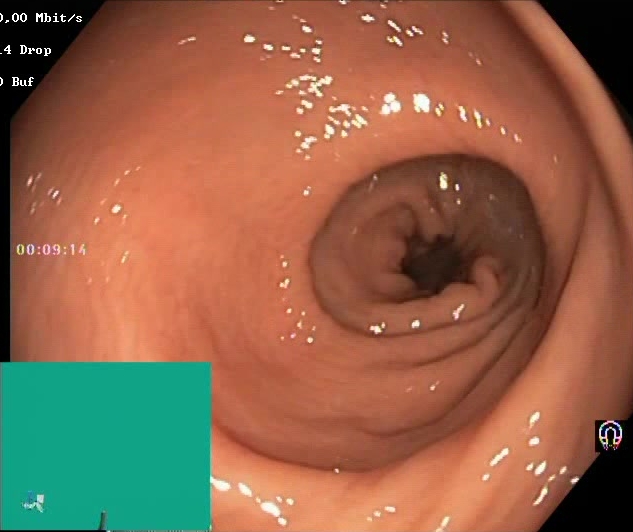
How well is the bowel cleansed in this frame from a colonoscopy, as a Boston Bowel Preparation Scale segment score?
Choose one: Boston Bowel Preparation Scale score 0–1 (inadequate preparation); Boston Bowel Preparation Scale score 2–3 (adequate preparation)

Boston Bowel Preparation Scale score 2–3 (adequate preparation)